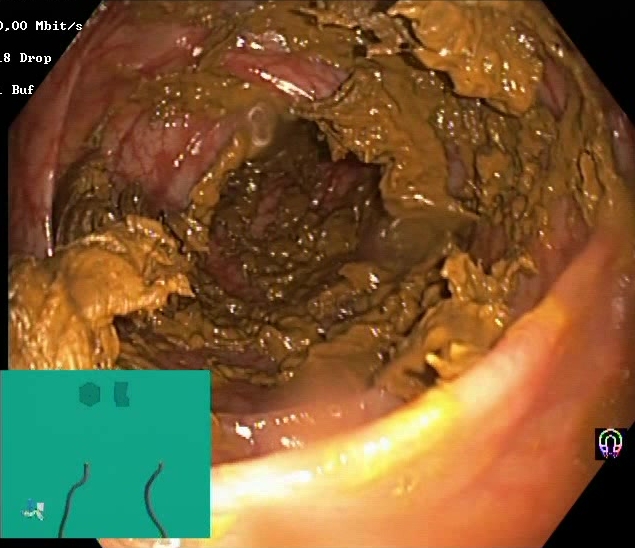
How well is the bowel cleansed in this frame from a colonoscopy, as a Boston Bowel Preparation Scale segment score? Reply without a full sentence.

Boston Bowel Preparation Scale score 0–1 (inadequate preparation)